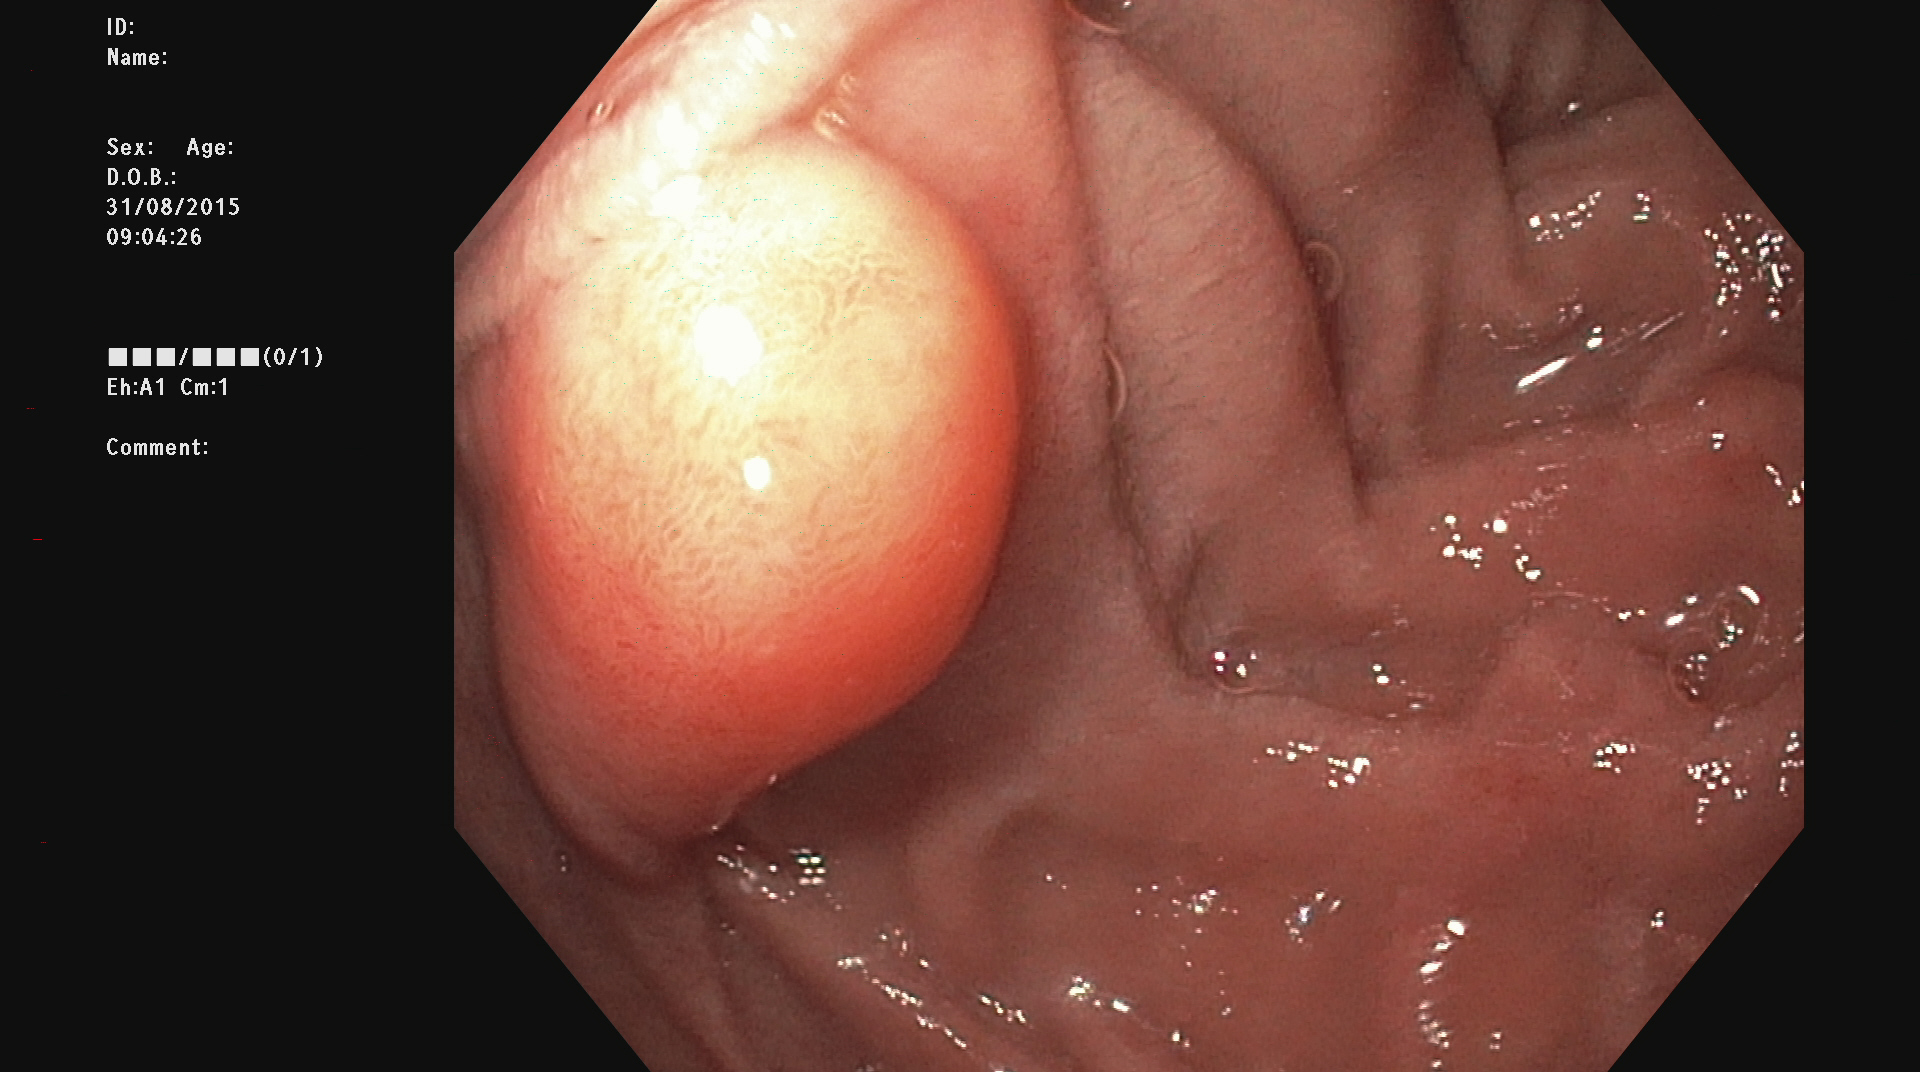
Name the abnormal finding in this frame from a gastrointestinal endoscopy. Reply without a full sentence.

colon polyp